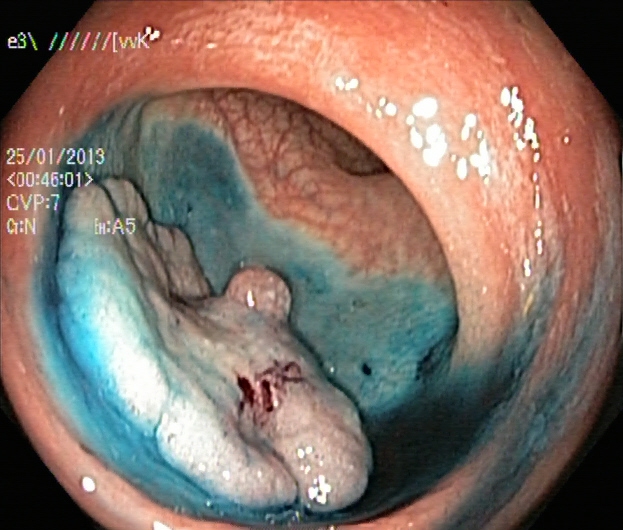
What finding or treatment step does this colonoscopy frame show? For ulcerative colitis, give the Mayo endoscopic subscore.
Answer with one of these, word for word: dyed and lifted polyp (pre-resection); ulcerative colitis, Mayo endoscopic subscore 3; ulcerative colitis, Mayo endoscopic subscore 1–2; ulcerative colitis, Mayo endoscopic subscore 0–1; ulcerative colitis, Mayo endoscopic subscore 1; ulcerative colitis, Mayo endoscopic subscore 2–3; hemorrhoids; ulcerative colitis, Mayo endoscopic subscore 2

dyed and lifted polyp (pre-resection)